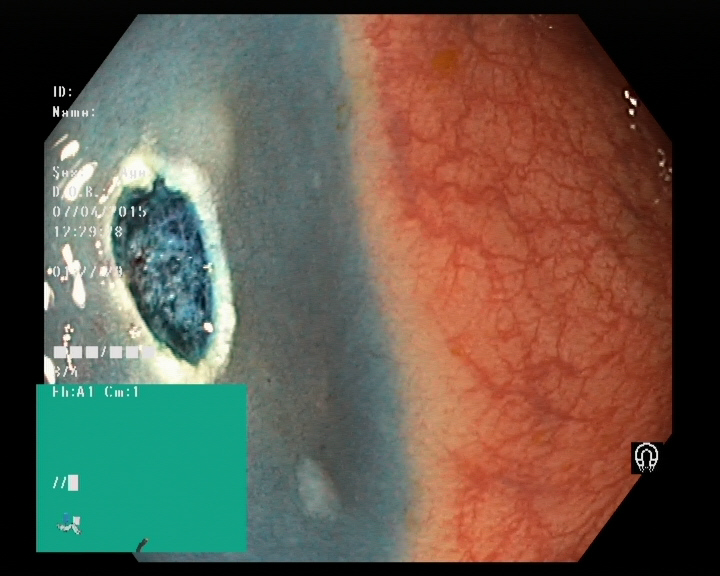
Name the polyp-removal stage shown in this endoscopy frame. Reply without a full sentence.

dyed resection margin (post-polypectomy)